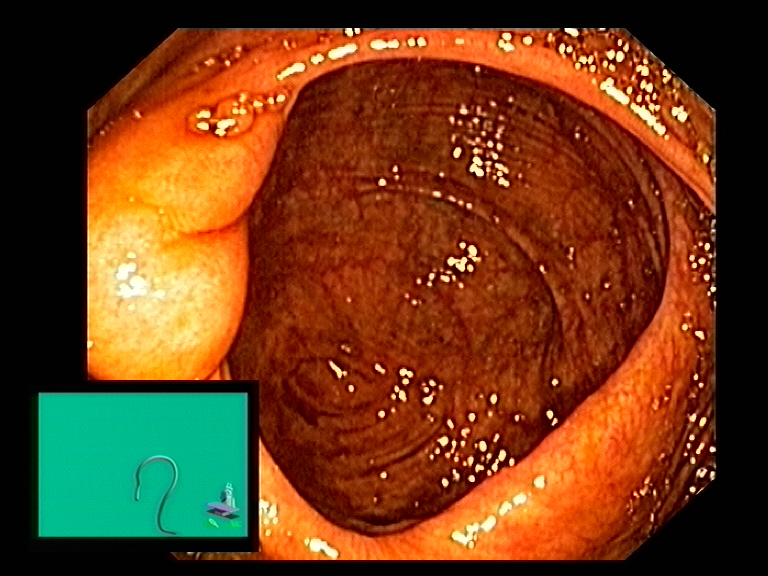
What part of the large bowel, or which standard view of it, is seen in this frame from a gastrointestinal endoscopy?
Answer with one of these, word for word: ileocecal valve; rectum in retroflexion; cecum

ileocecal valve